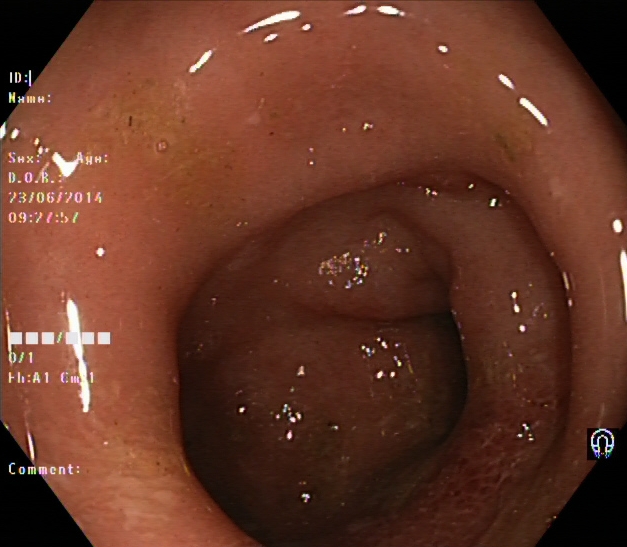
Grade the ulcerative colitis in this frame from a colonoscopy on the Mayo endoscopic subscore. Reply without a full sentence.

ulcerative colitis, Mayo endoscopic subscore 1